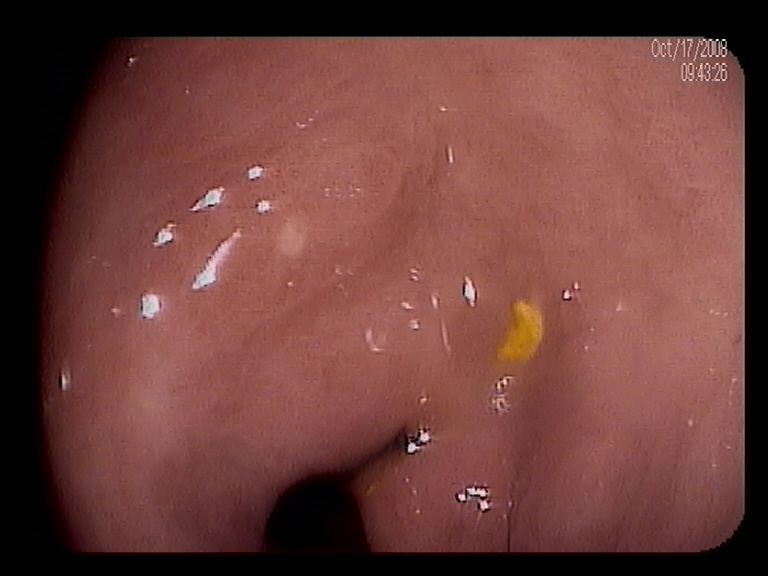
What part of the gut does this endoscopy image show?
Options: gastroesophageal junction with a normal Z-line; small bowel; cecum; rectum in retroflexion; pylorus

pylorus